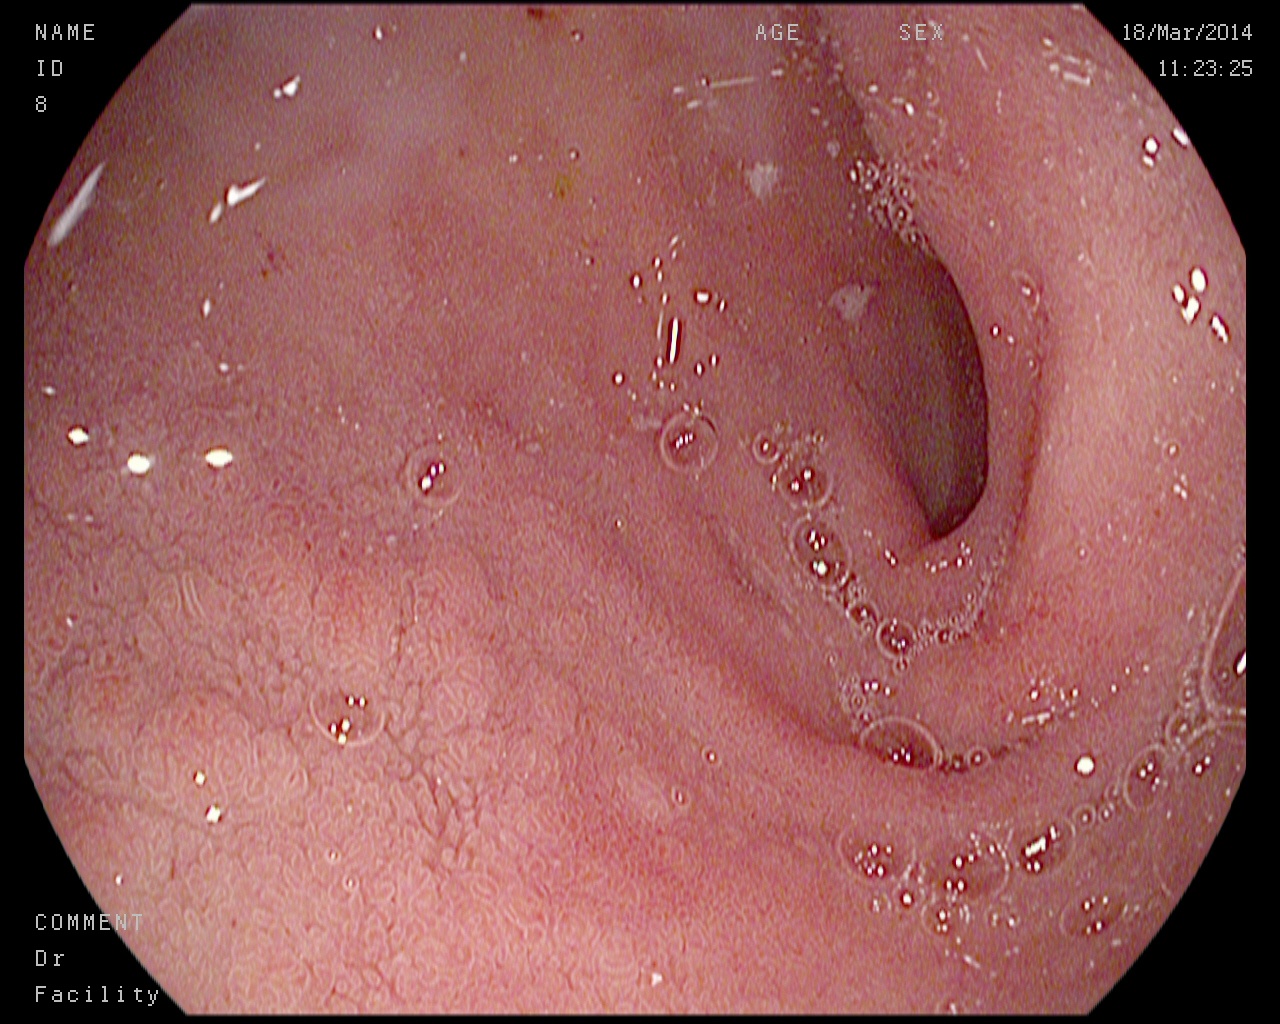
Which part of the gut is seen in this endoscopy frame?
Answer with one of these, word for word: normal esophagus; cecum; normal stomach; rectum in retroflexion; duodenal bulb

duodenal bulb